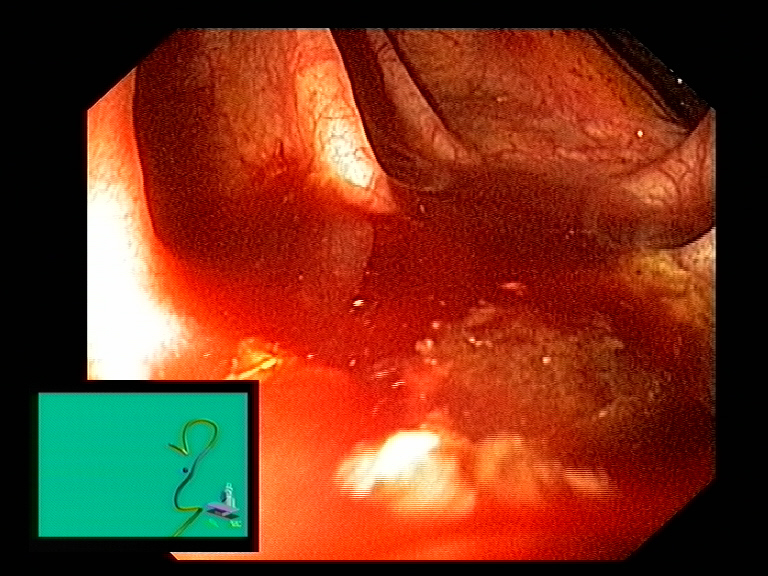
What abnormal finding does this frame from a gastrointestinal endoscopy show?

blood in the lumen